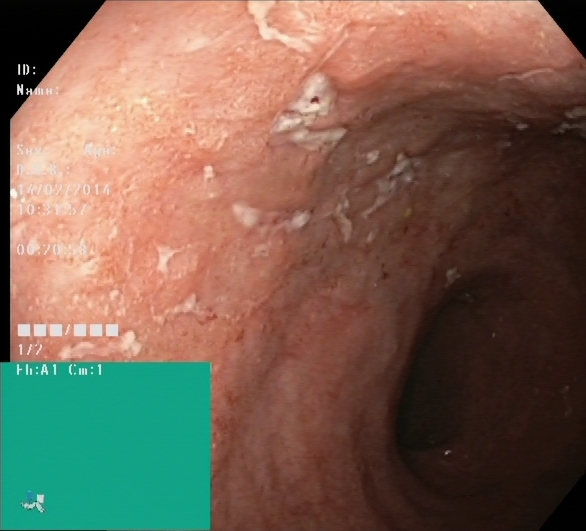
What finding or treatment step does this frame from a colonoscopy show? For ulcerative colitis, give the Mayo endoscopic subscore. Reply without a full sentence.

ulcerative colitis, Mayo endoscopic subscore 2–3